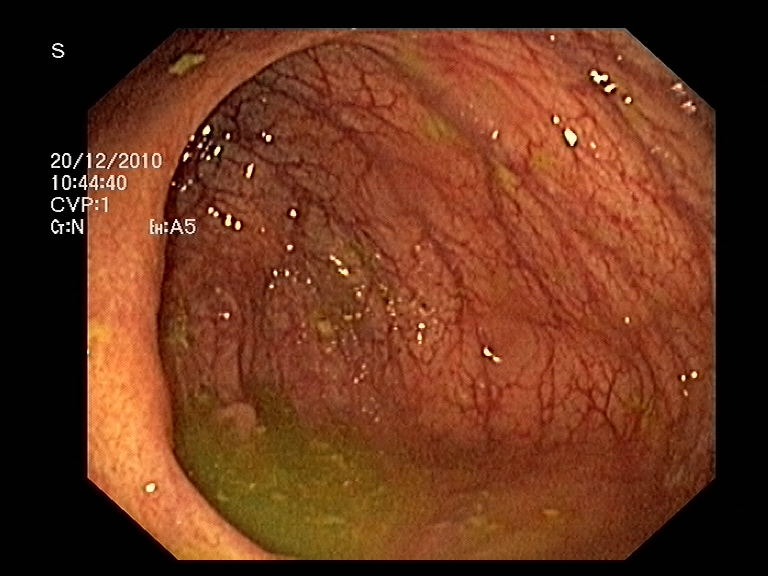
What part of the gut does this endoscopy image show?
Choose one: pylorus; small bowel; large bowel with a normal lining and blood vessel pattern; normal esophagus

large bowel with a normal lining and blood vessel pattern